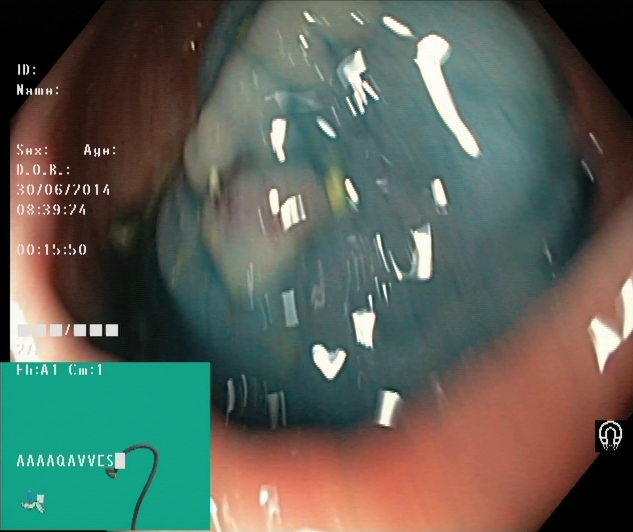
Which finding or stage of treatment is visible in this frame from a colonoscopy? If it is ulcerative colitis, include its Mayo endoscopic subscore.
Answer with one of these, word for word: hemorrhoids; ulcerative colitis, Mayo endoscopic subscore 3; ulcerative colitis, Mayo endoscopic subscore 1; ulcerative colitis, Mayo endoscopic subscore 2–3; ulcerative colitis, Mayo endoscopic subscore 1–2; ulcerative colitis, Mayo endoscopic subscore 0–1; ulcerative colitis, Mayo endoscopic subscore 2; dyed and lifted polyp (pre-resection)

dyed and lifted polyp (pre-resection)